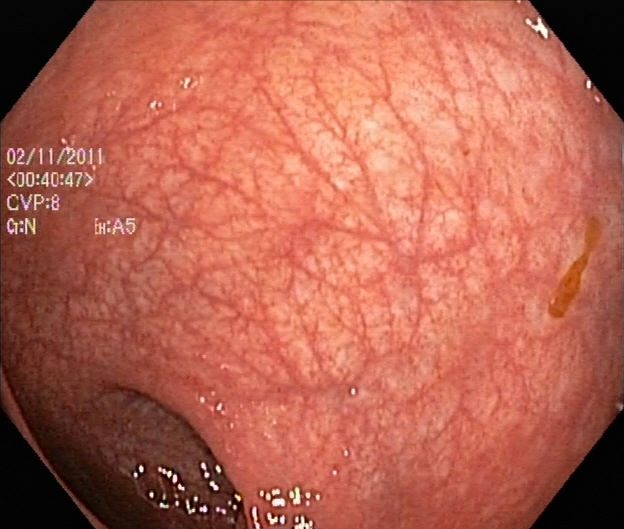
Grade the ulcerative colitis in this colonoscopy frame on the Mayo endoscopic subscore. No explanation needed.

ulcerative colitis, Mayo endoscopic subscore 1